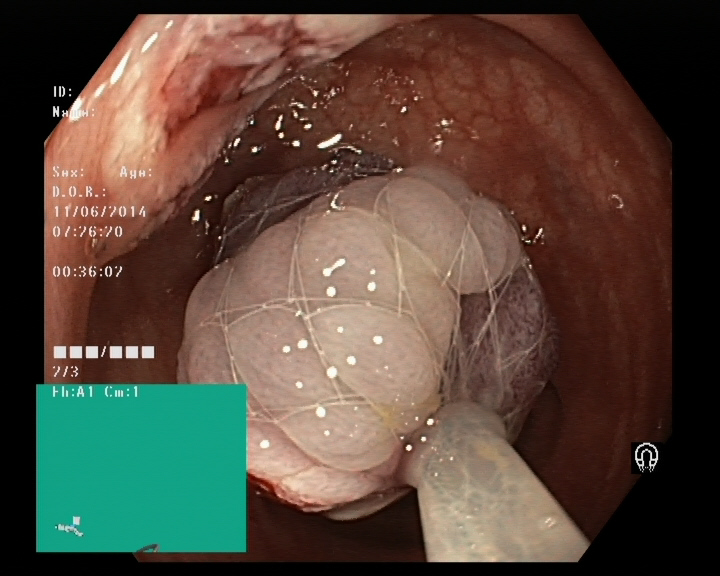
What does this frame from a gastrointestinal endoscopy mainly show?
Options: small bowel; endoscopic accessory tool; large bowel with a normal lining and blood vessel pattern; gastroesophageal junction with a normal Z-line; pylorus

endoscopic accessory tool